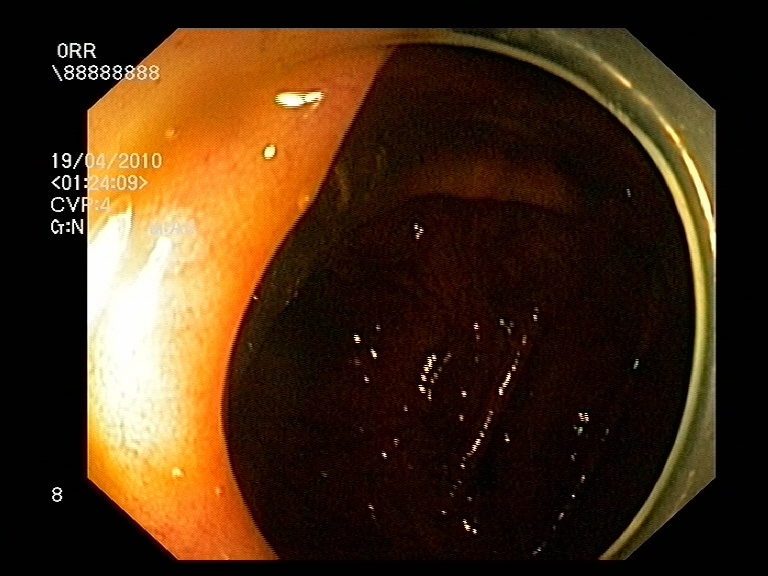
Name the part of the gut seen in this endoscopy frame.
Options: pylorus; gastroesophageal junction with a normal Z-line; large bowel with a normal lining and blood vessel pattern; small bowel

large bowel with a normal lining and blood vessel pattern